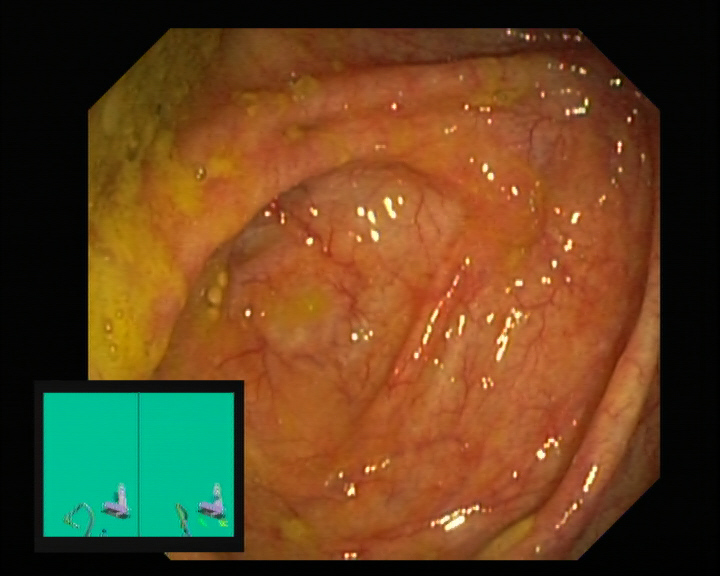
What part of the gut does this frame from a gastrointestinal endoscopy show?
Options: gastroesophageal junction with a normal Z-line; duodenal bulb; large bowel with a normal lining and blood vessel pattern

large bowel with a normal lining and blood vessel pattern